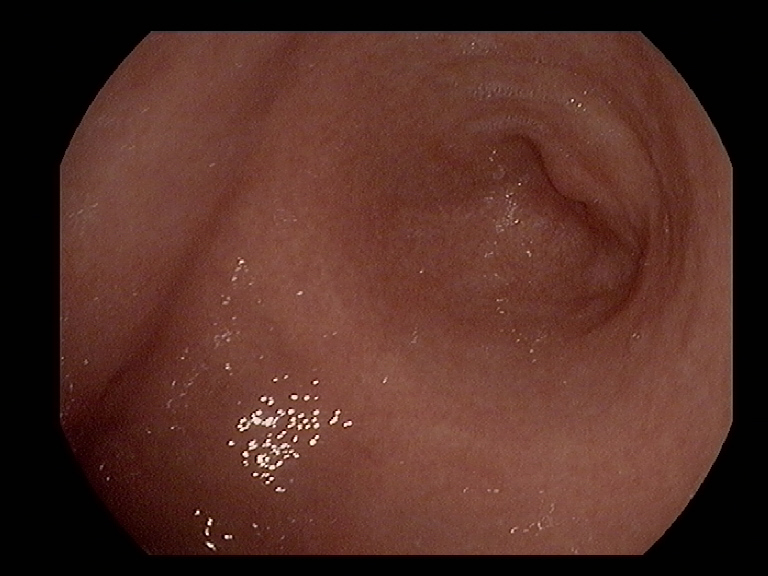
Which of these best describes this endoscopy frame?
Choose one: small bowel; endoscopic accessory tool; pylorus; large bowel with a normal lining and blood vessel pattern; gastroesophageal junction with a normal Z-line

pylorus